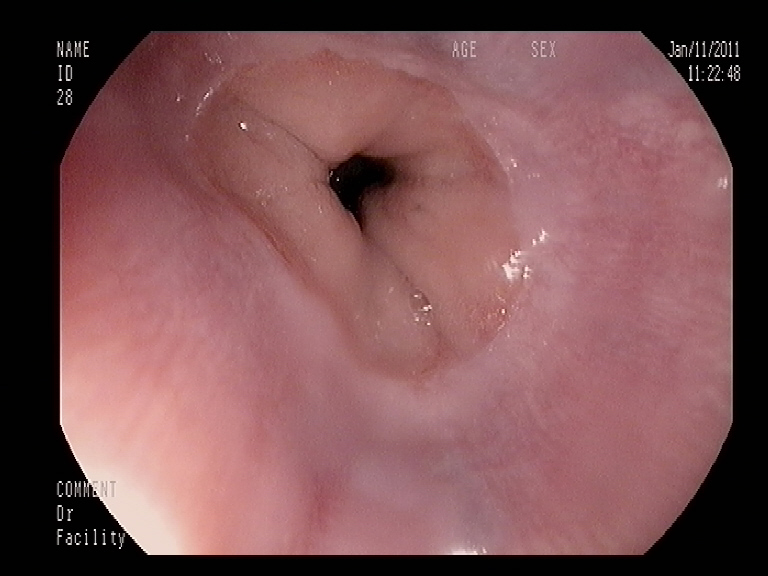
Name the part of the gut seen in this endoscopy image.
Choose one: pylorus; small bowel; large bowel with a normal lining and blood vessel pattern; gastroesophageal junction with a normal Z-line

gastroesophageal junction with a normal Z-line